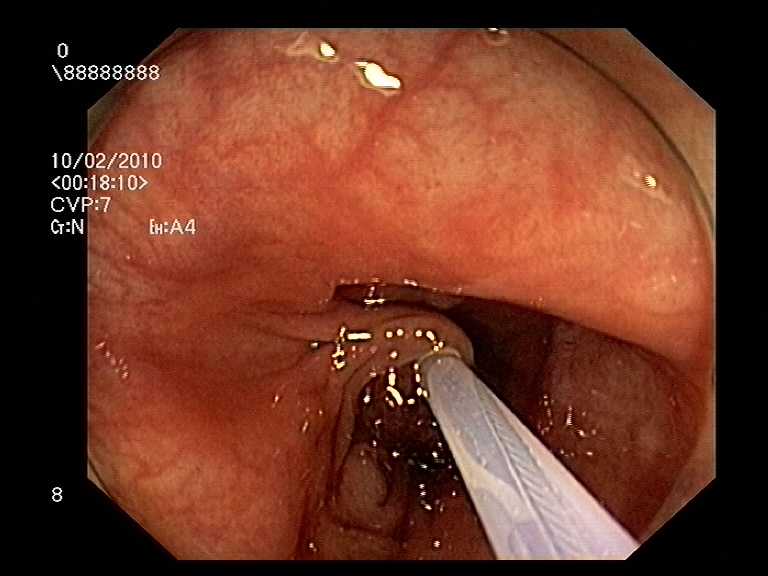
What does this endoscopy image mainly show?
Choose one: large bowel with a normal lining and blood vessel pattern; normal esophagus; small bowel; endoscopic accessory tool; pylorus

endoscopic accessory tool